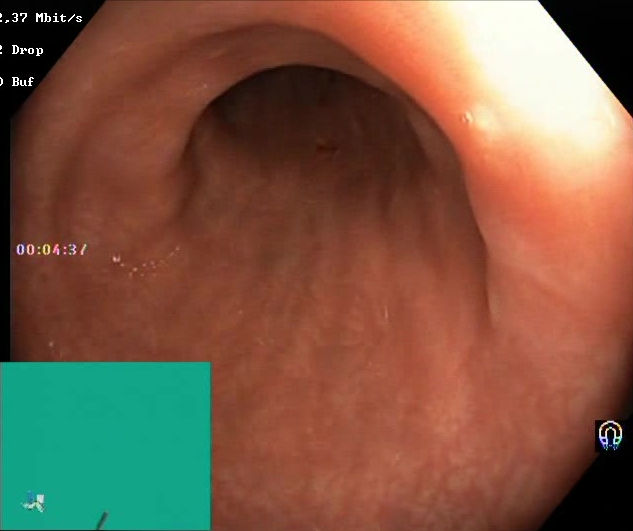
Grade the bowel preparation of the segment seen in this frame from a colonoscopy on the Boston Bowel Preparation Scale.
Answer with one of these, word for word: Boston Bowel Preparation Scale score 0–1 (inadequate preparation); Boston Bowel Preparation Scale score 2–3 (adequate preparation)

Boston Bowel Preparation Scale score 2–3 (adequate preparation)